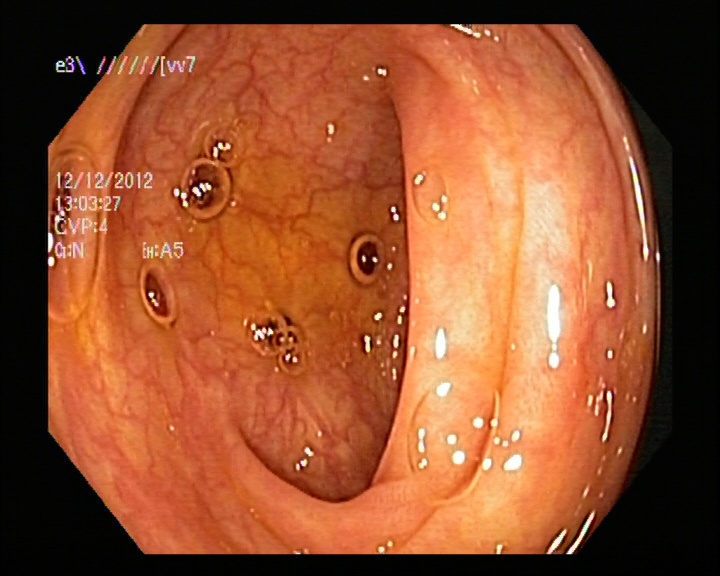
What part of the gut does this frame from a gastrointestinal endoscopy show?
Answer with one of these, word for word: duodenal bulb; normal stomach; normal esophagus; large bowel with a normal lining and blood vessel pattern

large bowel with a normal lining and blood vessel pattern